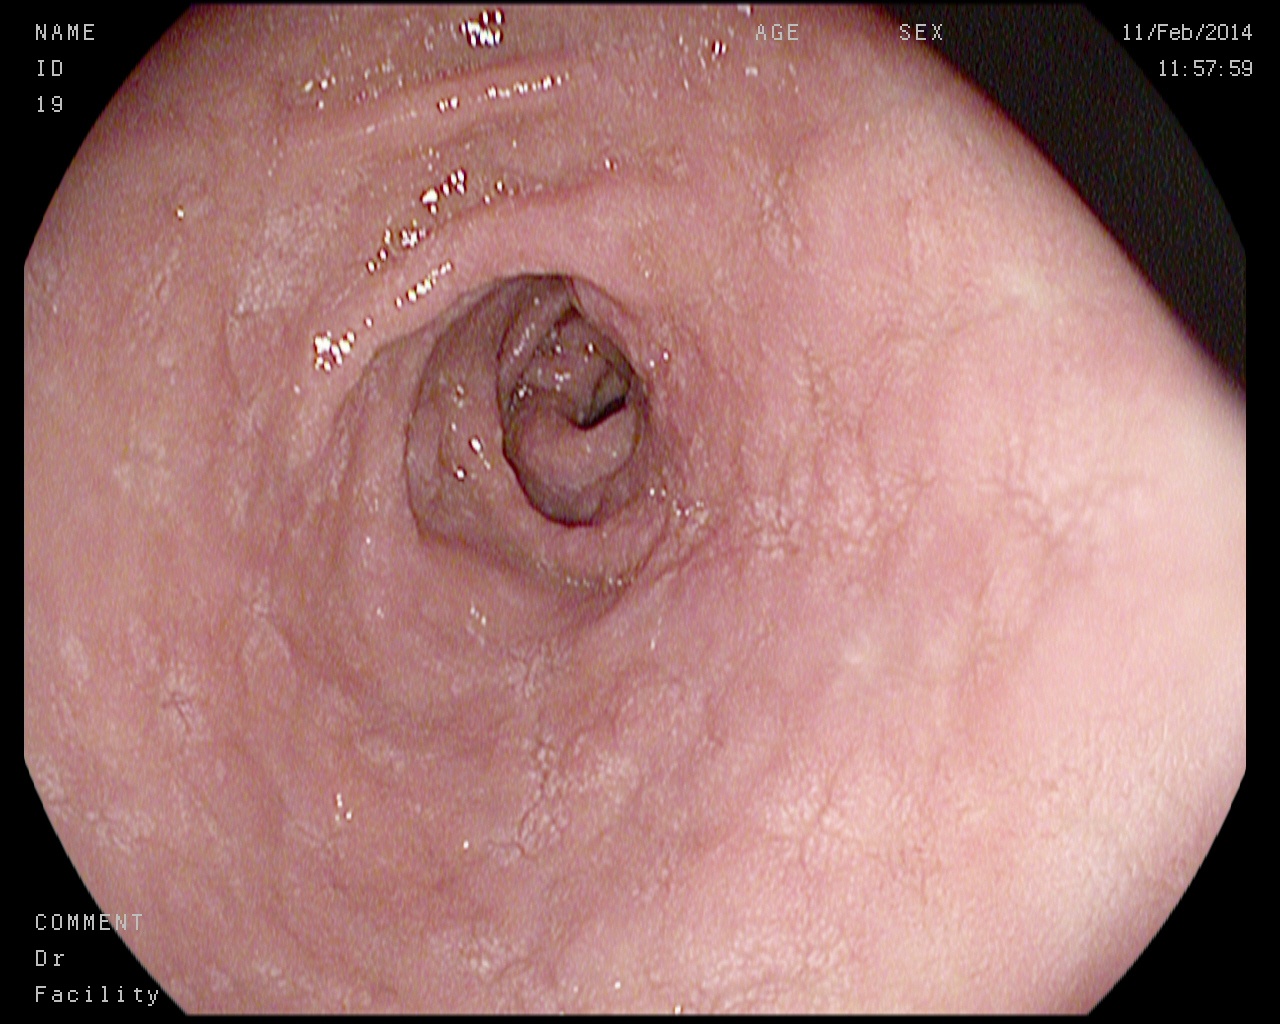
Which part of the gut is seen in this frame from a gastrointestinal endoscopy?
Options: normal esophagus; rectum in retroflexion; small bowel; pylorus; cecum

pylorus